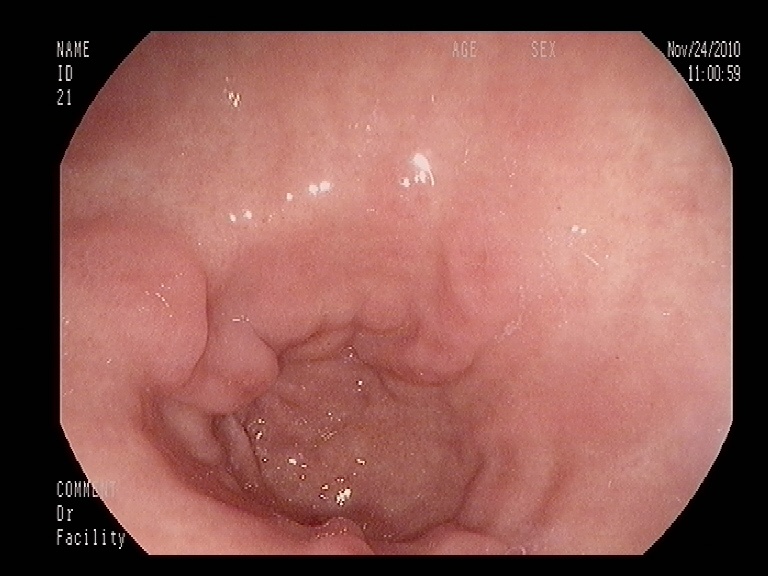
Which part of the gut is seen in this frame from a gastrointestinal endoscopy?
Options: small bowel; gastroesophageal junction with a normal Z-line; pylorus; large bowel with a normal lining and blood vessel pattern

pylorus